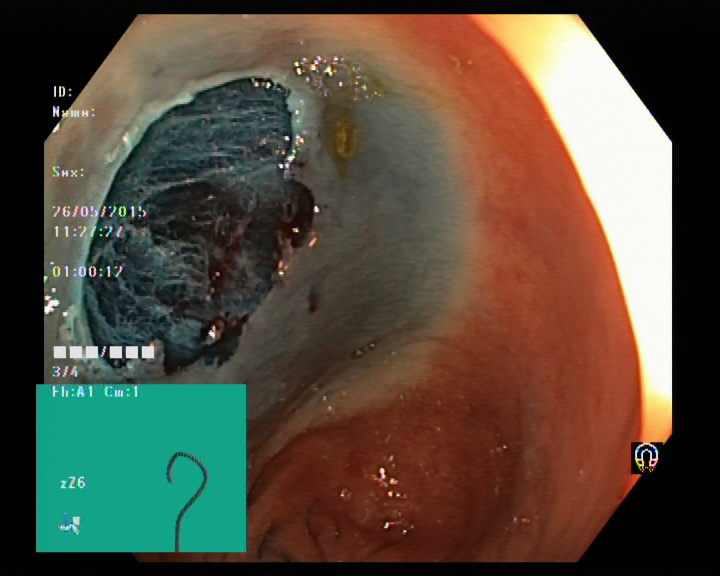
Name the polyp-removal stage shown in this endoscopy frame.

dyed resection margin (post-polypectomy)